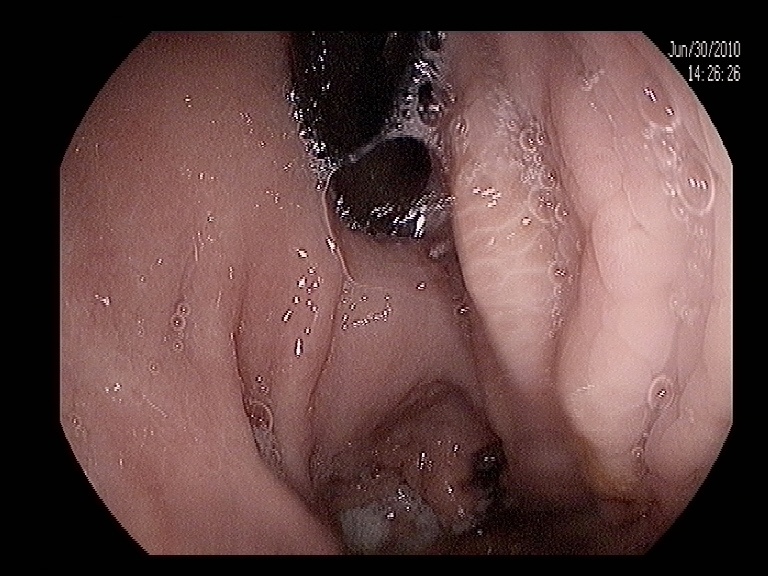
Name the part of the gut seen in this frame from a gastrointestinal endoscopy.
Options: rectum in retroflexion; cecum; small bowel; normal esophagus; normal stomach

normal stomach